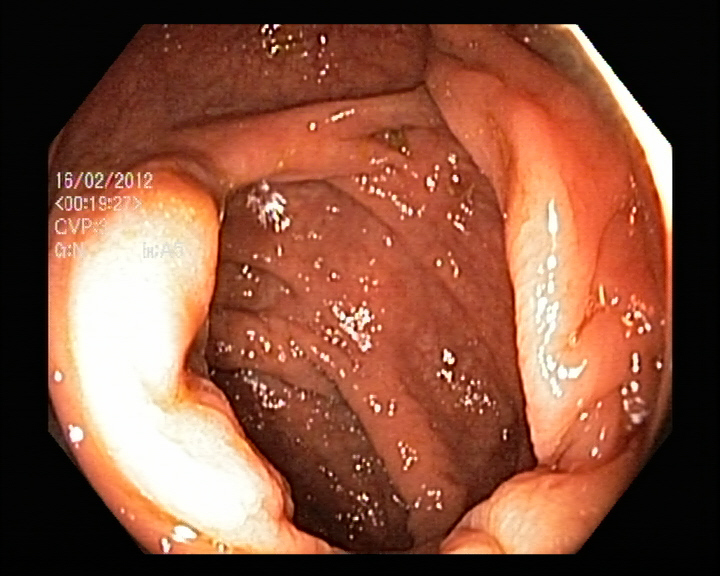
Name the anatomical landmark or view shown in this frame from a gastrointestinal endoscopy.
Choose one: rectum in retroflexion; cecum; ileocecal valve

ileocecal valve